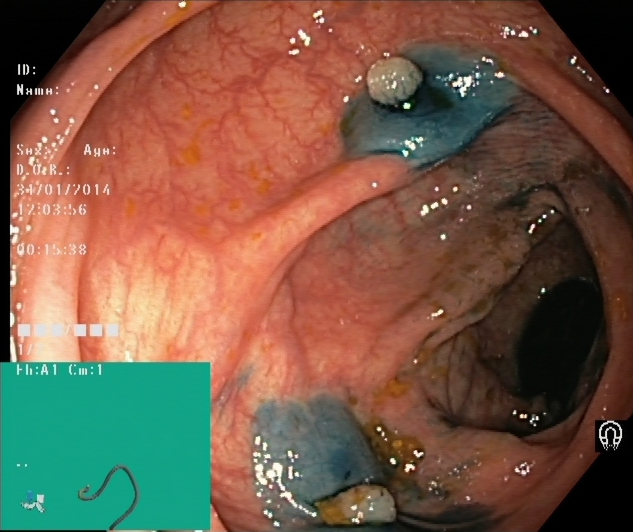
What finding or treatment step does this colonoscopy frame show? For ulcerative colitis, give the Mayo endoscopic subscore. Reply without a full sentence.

dyed and lifted polyp (pre-resection)